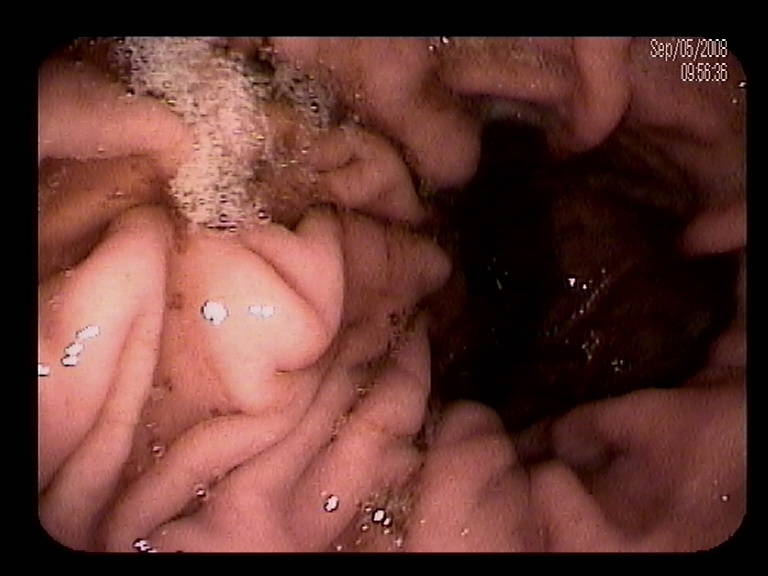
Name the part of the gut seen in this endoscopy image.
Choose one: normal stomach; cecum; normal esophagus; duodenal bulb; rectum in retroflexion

normal stomach